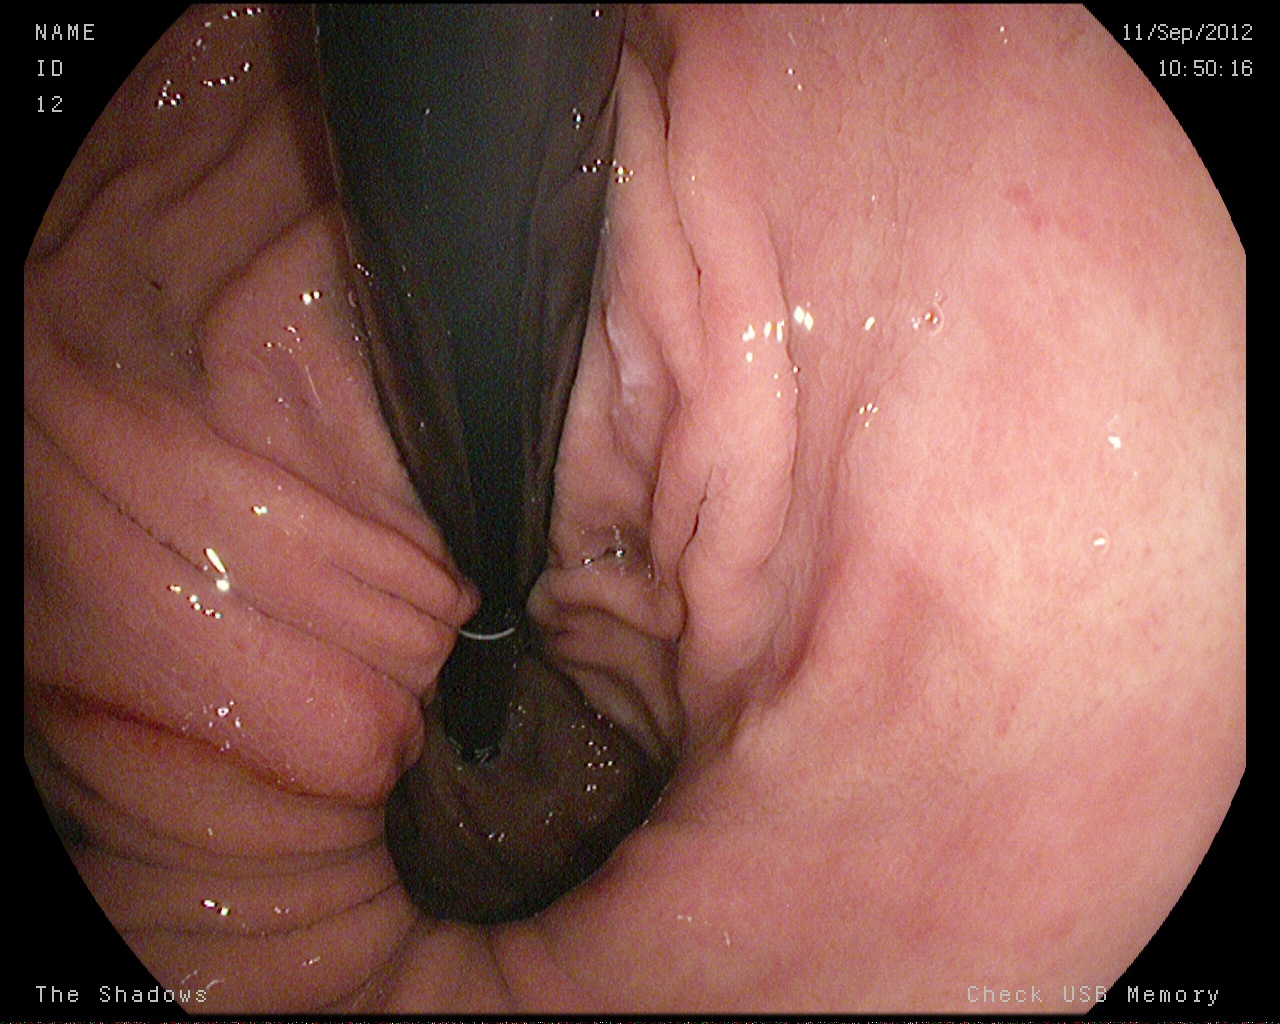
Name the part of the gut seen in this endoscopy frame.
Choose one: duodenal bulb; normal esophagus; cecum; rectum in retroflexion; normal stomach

normal stomach